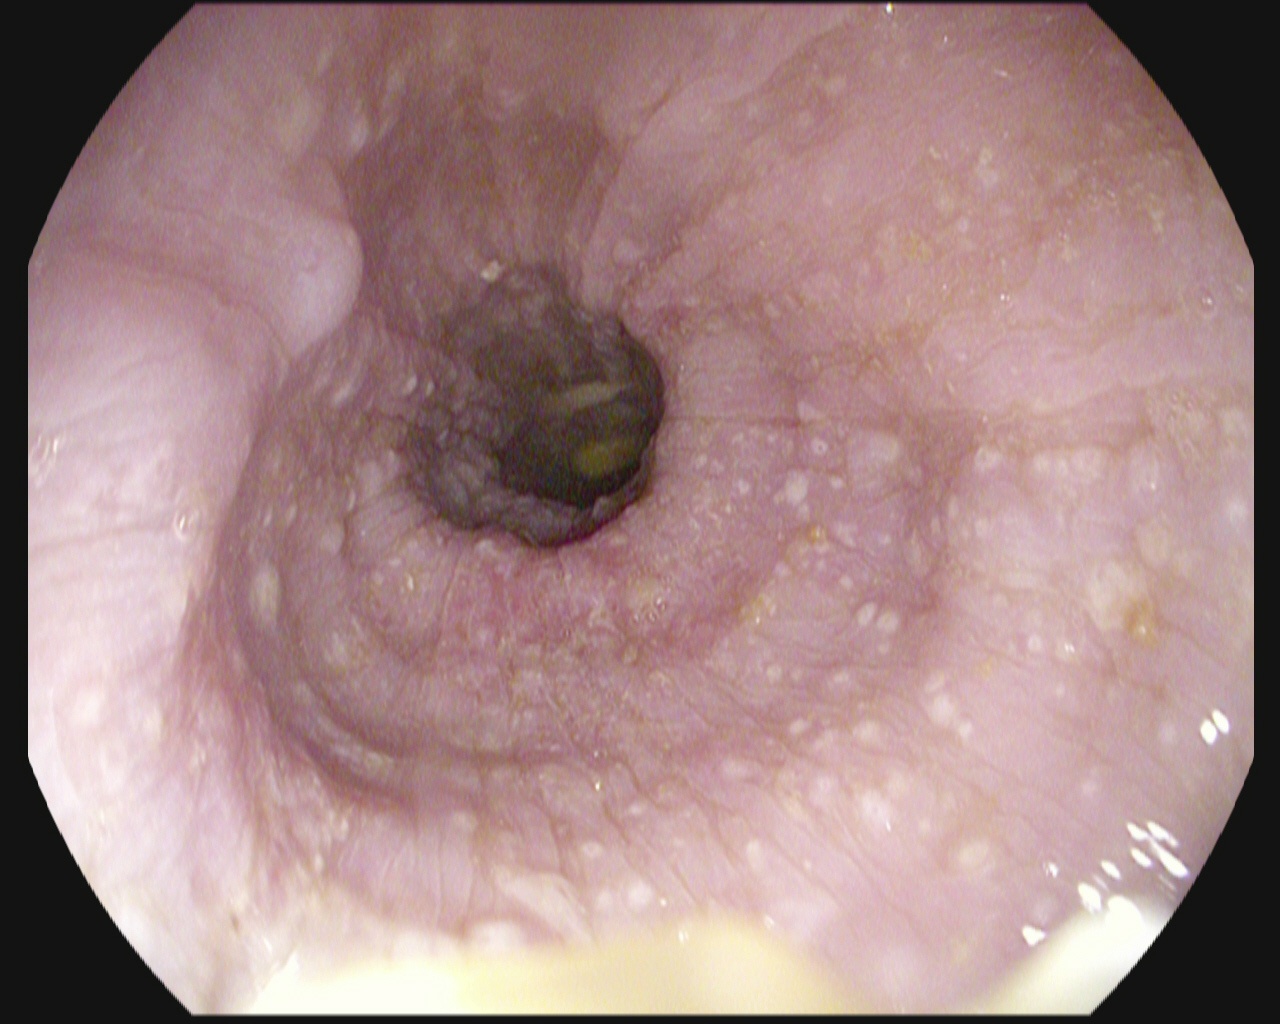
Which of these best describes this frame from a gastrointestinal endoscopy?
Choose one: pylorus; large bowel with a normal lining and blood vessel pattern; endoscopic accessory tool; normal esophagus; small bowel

normal esophagus